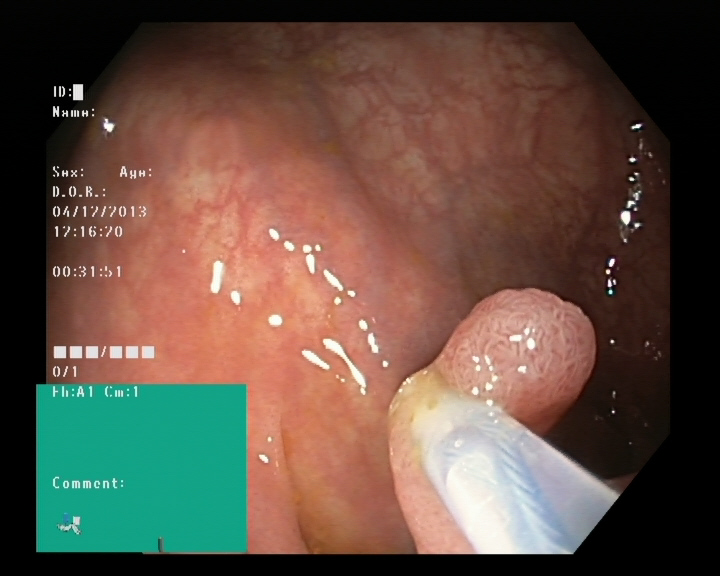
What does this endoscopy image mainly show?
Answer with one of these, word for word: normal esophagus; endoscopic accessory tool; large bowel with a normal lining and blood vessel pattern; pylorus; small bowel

endoscopic accessory tool